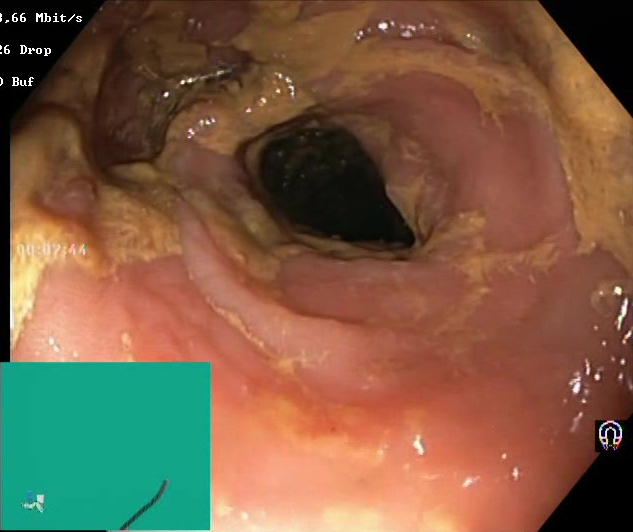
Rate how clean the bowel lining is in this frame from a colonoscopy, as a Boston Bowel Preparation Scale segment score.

Boston Bowel Preparation Scale score 0–1 (inadequate preparation)